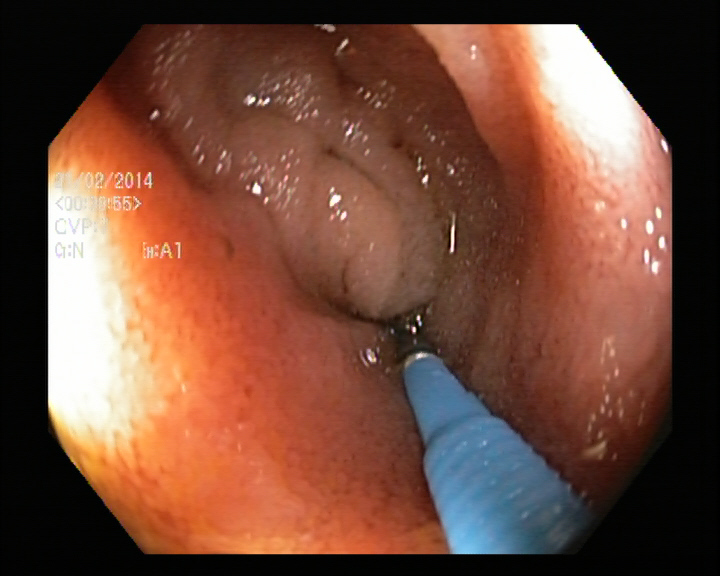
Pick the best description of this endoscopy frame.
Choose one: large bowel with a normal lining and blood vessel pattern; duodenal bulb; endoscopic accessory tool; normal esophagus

endoscopic accessory tool